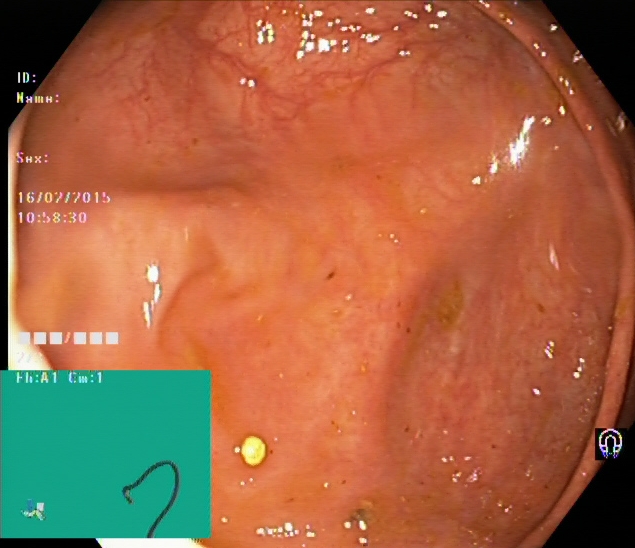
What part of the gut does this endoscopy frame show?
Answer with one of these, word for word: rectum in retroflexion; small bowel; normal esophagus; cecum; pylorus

cecum